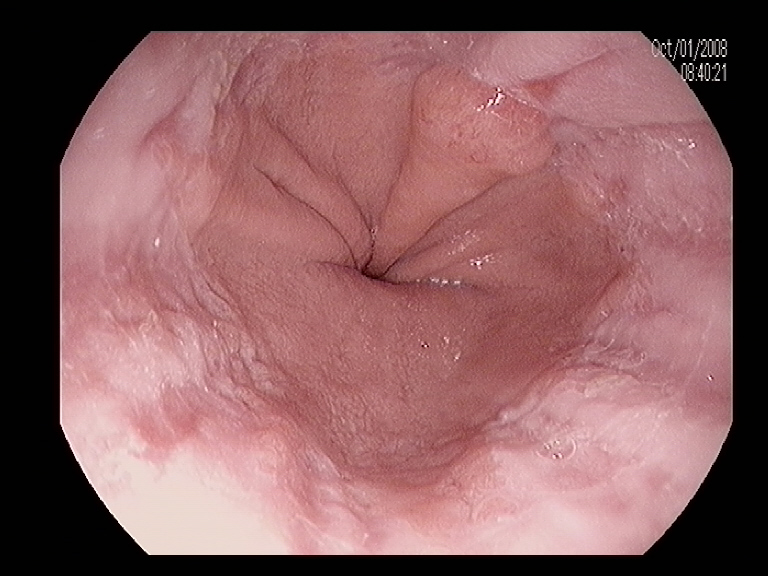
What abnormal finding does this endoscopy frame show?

esophagitis